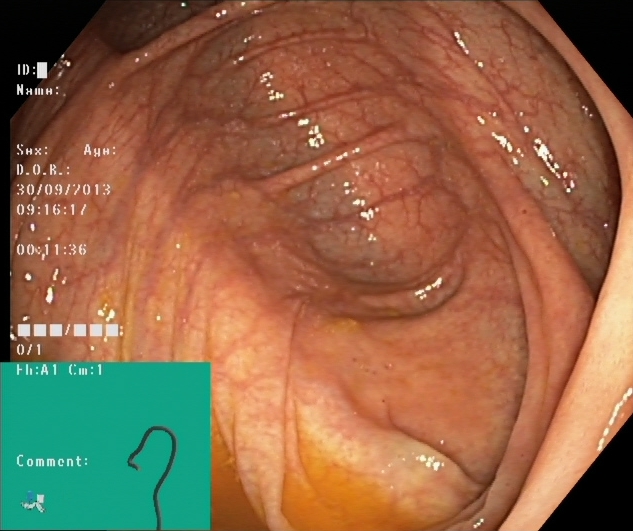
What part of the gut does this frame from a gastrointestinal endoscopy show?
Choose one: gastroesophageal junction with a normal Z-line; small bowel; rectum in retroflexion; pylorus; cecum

cecum